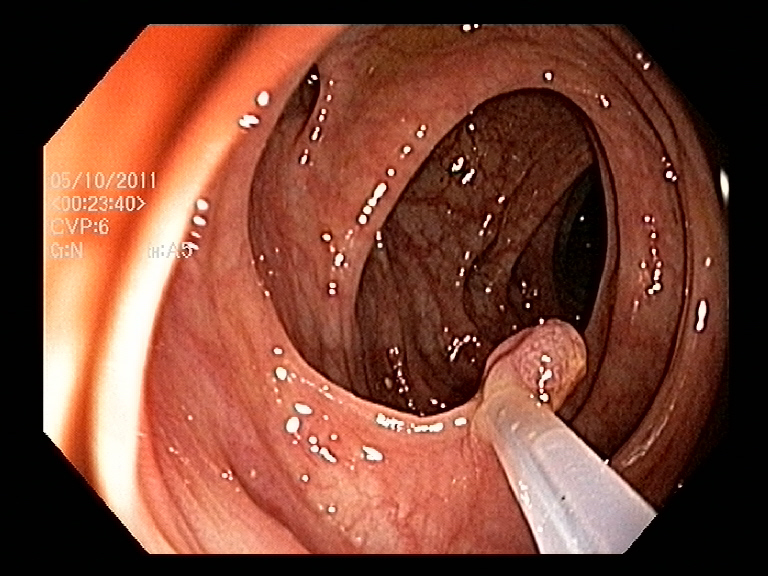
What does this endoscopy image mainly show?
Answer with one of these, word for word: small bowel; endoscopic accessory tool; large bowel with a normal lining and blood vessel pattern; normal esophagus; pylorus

endoscopic accessory tool